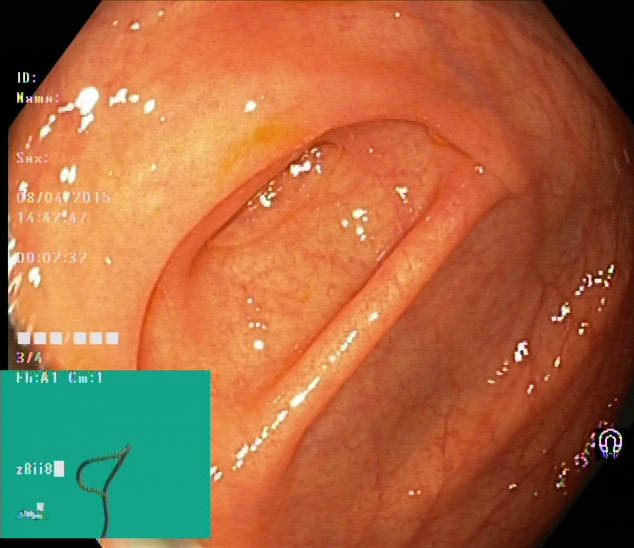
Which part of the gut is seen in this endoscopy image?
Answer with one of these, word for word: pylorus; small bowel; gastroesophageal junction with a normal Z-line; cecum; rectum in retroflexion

cecum